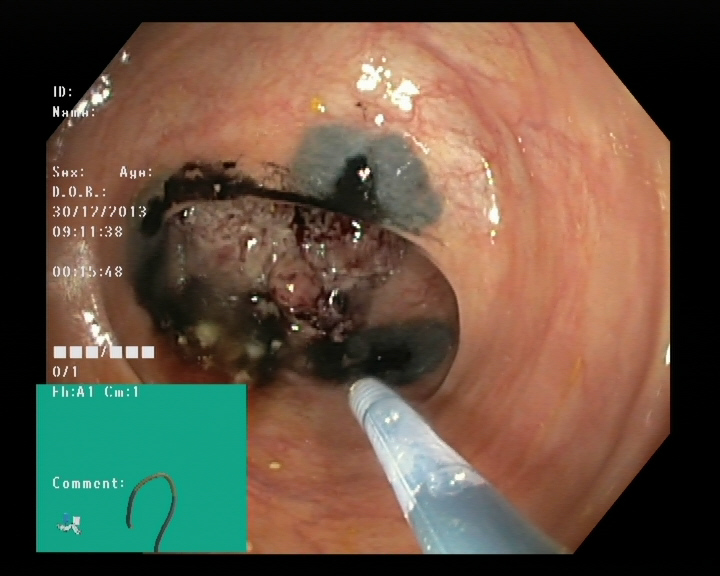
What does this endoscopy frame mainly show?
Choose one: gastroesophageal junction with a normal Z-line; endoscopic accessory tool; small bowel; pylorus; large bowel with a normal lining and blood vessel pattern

endoscopic accessory tool